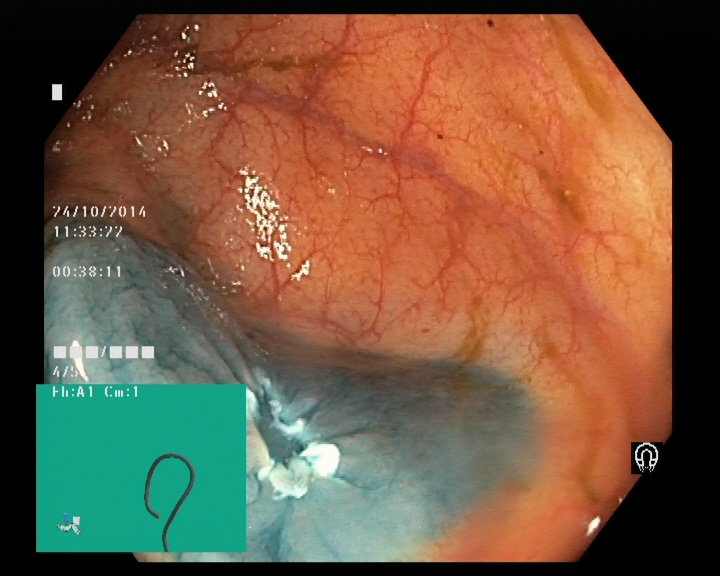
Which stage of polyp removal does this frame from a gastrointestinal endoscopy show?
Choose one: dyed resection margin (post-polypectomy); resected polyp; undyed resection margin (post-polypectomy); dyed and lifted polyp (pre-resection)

dyed resection margin (post-polypectomy)